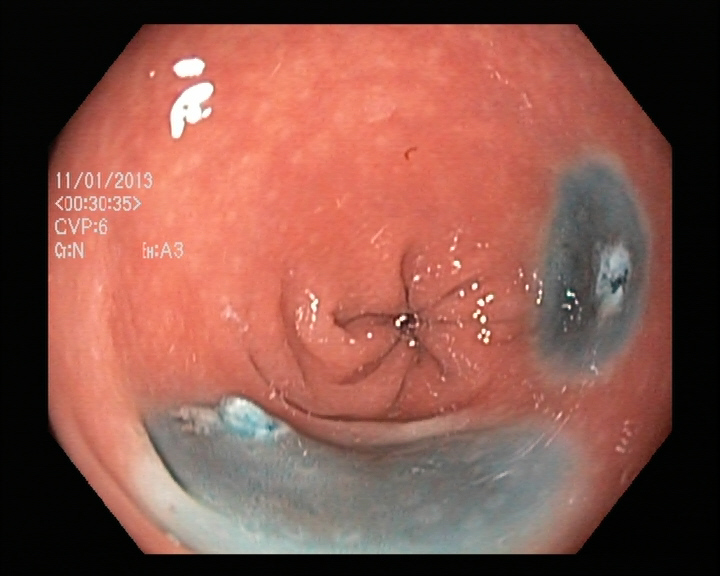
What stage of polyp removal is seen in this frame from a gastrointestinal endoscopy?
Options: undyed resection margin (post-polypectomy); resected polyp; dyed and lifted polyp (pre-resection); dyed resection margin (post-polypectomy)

dyed resection margin (post-polypectomy)